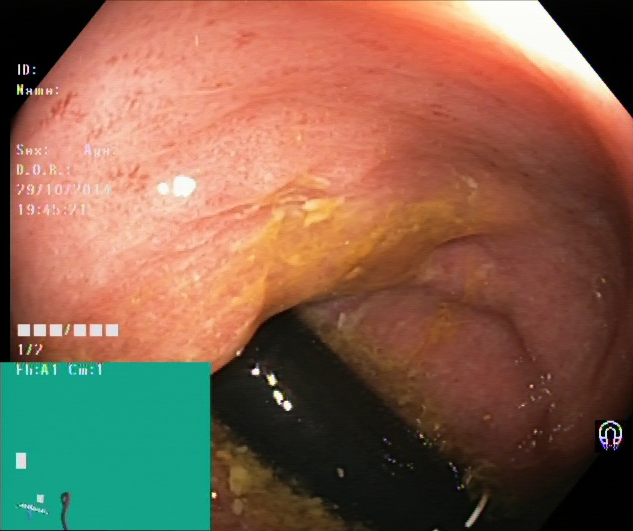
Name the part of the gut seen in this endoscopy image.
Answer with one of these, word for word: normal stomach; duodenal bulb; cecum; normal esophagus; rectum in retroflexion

rectum in retroflexion